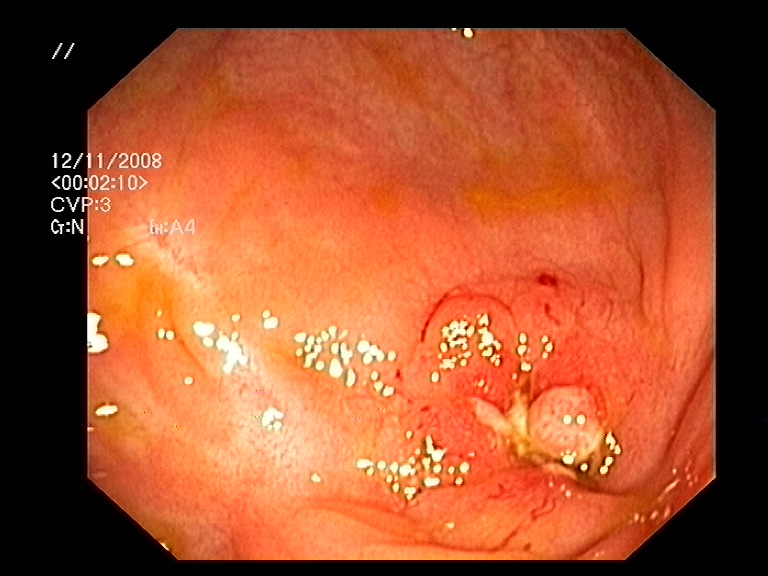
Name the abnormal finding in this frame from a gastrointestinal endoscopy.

colorectal cancer